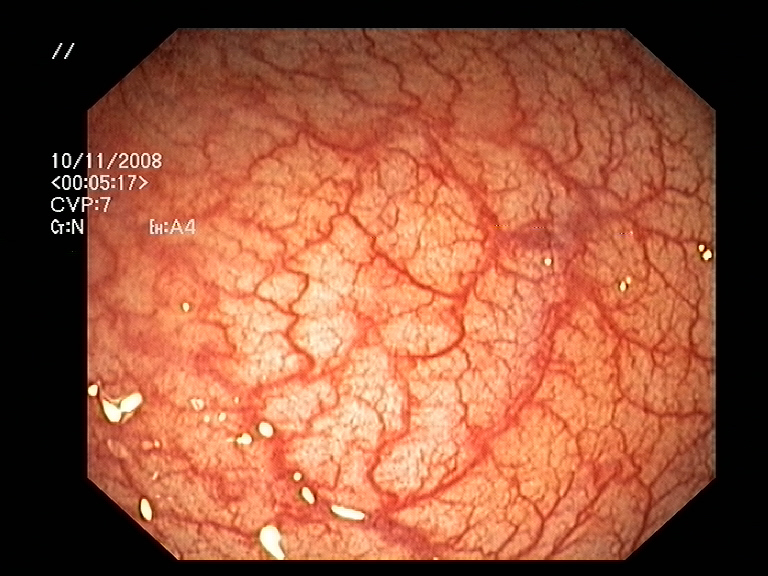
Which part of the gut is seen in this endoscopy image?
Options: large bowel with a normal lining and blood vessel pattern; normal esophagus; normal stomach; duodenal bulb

large bowel with a normal lining and blood vessel pattern